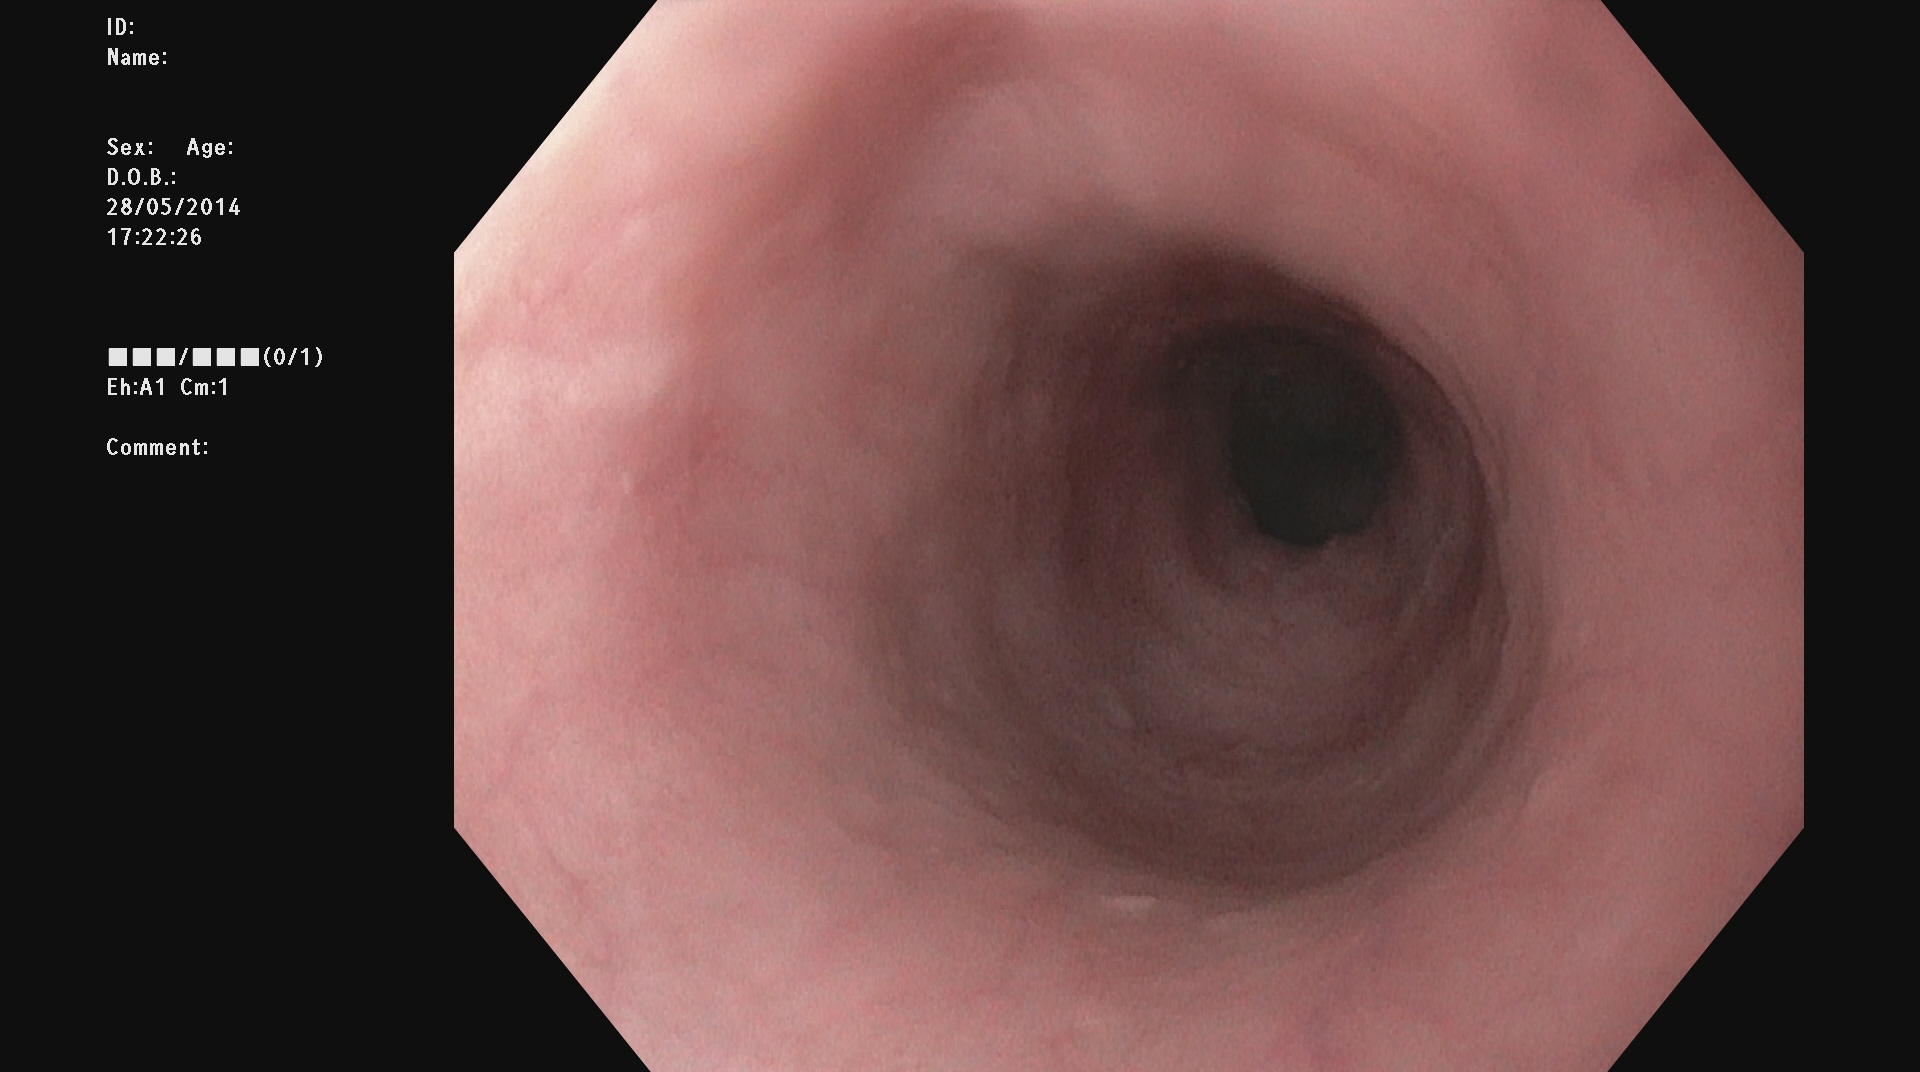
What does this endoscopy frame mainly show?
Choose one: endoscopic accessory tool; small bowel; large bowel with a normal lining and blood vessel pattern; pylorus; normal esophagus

normal esophagus